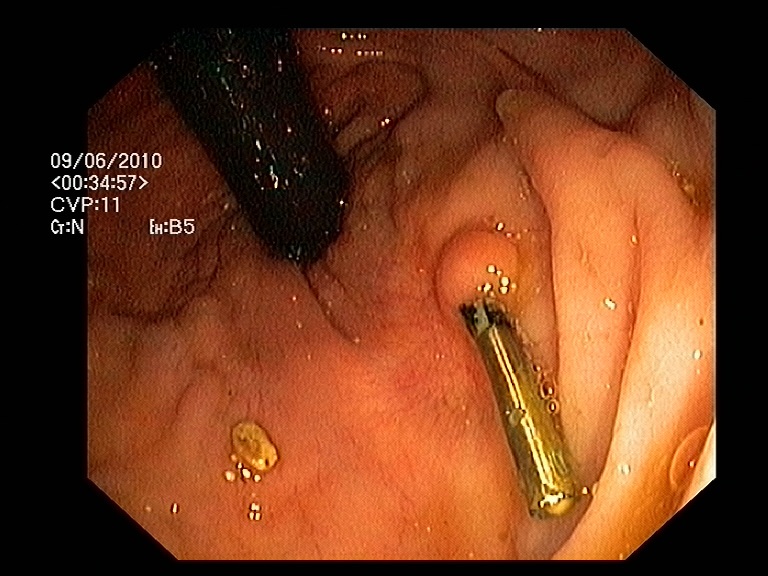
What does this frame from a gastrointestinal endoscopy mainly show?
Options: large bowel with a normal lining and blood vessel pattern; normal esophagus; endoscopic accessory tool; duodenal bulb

endoscopic accessory tool